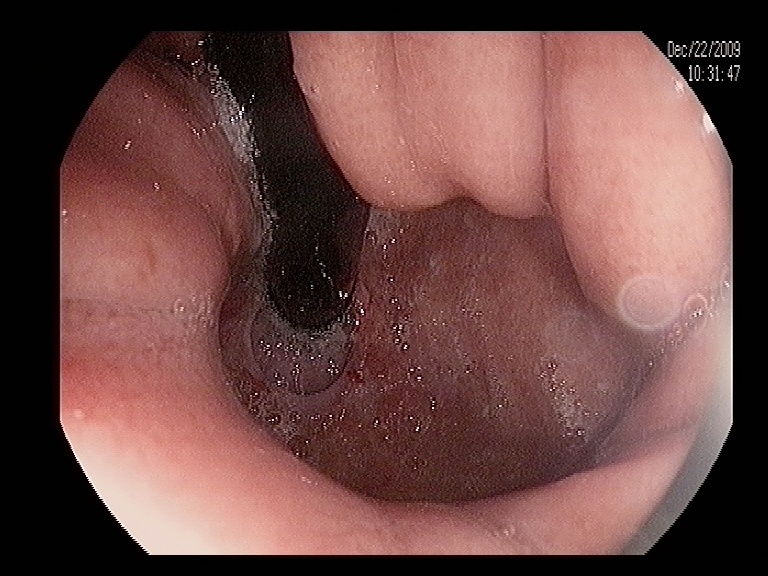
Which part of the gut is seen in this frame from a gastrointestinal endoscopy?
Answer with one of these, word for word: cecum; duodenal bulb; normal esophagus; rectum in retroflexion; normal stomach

normal stomach